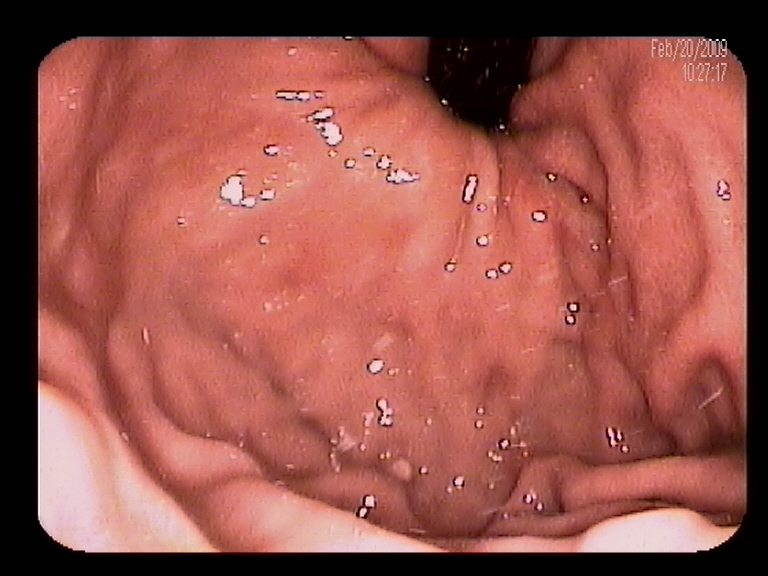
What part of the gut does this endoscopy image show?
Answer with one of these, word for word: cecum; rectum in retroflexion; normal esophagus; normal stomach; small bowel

normal stomach